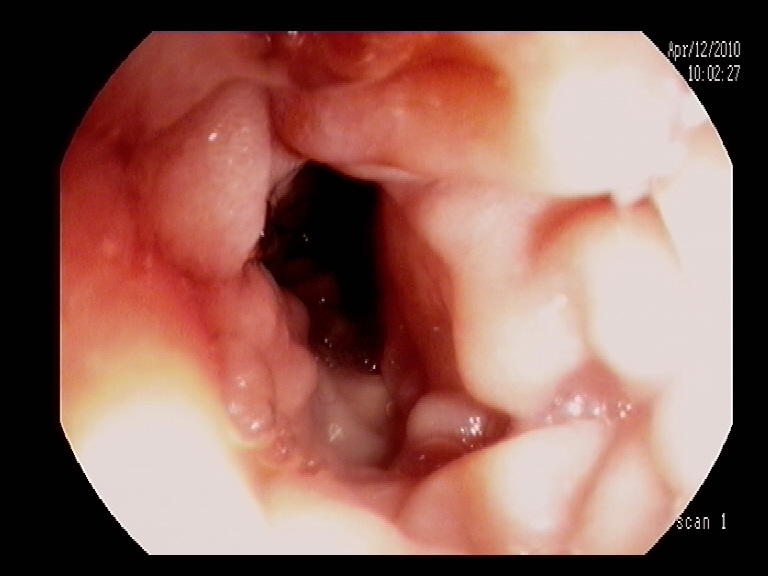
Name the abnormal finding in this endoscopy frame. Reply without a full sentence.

blood in the lumen